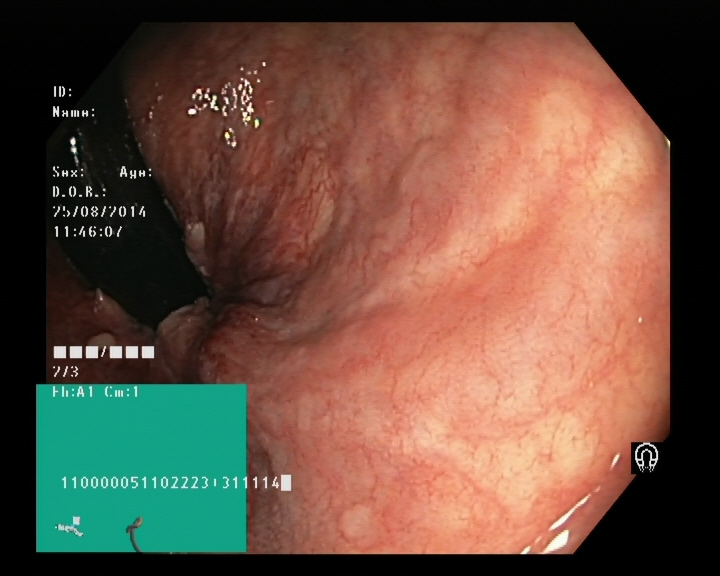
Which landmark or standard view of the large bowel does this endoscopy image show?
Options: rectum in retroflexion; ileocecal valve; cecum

rectum in retroflexion